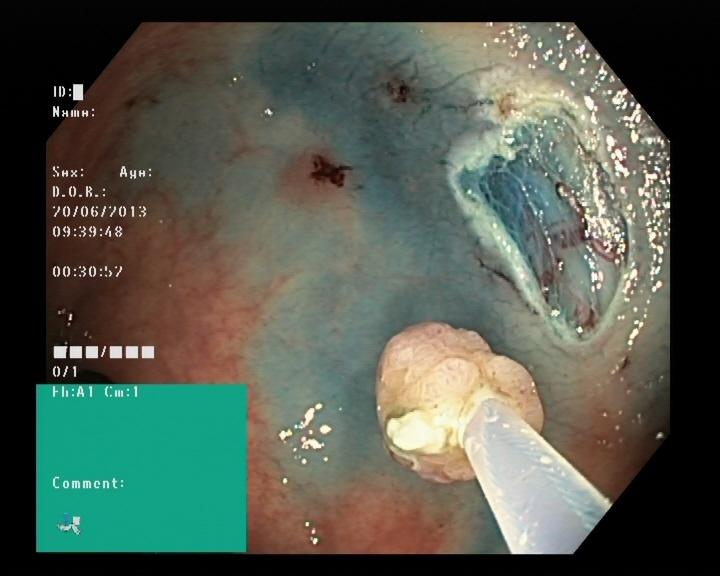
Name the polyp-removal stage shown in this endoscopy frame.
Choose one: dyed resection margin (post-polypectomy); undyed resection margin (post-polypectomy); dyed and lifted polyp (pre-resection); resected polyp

resected polyp